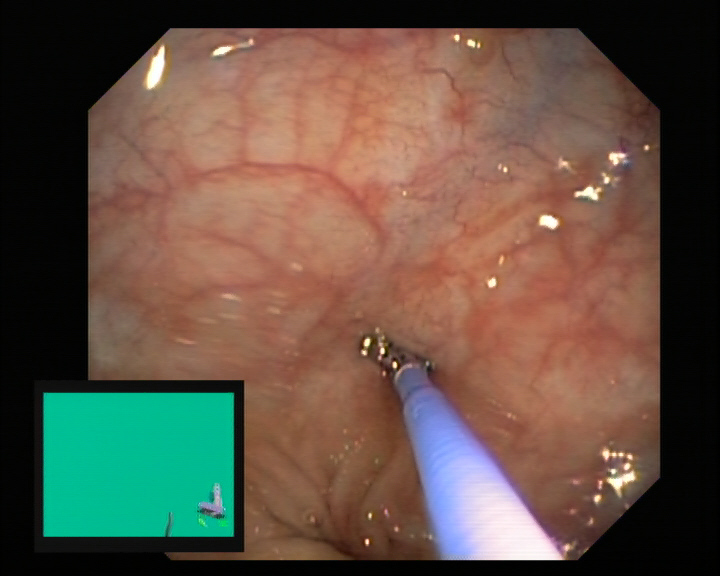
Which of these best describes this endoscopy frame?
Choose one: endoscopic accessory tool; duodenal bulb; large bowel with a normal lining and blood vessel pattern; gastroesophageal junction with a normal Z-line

endoscopic accessory tool